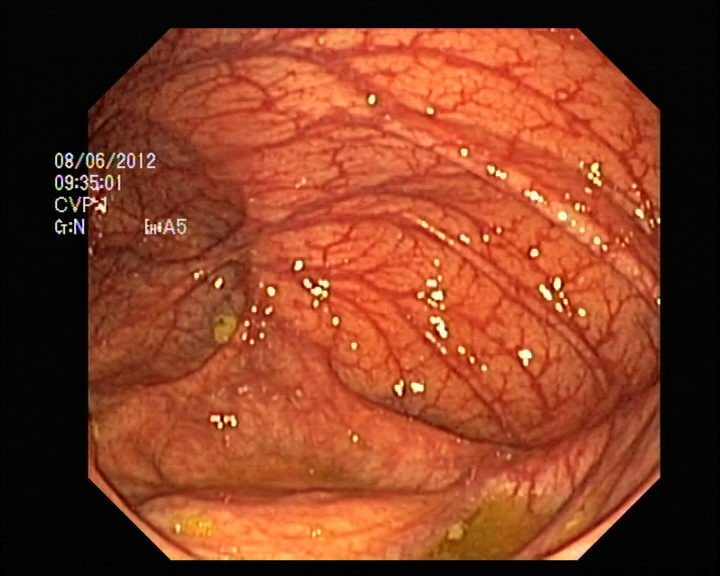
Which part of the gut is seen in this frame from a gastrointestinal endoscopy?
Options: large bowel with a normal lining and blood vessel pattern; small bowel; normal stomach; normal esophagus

large bowel with a normal lining and blood vessel pattern